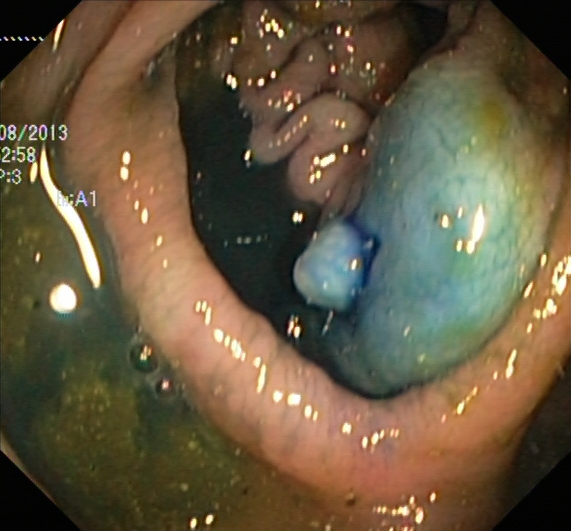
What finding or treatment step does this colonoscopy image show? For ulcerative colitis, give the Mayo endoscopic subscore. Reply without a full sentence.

dyed and lifted polyp (pre-resection)